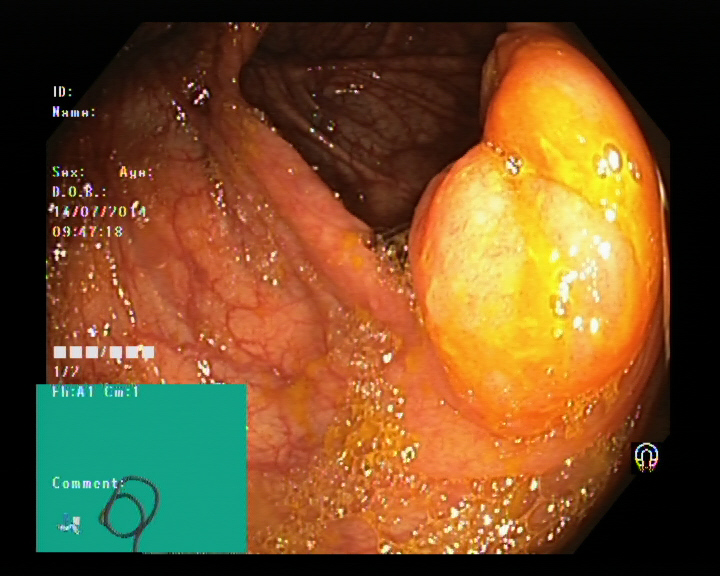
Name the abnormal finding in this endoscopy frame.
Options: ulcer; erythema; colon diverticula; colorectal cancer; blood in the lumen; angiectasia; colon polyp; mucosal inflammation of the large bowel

colon polyp